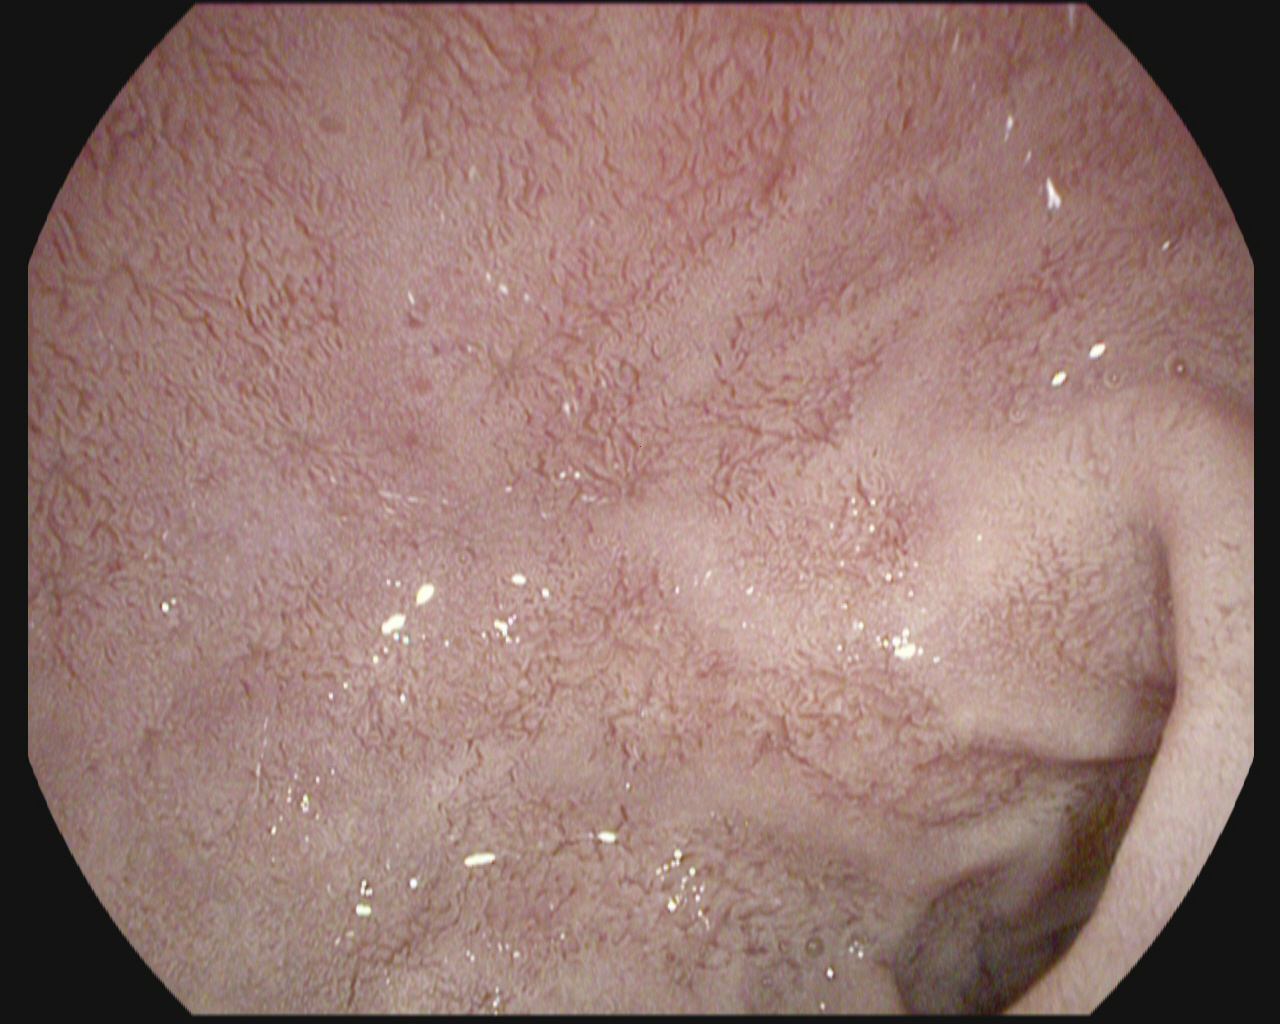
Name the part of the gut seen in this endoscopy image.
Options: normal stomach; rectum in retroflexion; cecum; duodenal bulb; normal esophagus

duodenal bulb